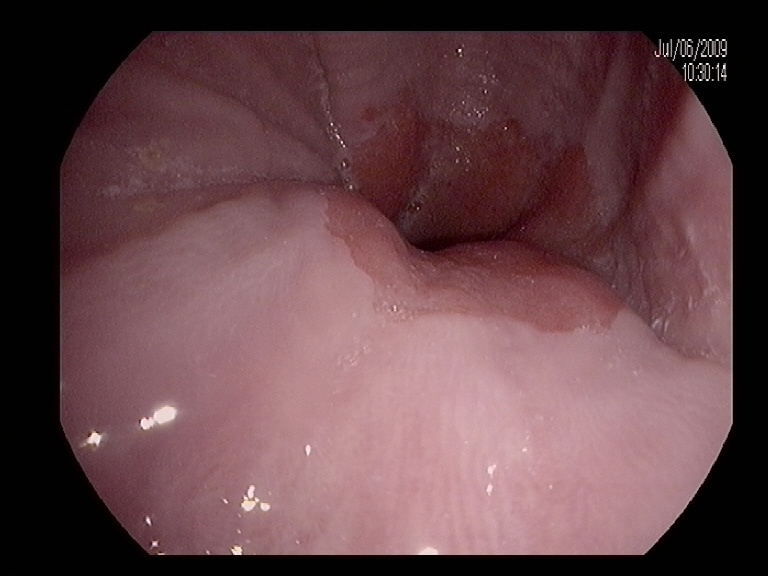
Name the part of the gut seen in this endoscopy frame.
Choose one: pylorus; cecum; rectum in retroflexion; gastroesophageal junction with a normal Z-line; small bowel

gastroesophageal junction with a normal Z-line